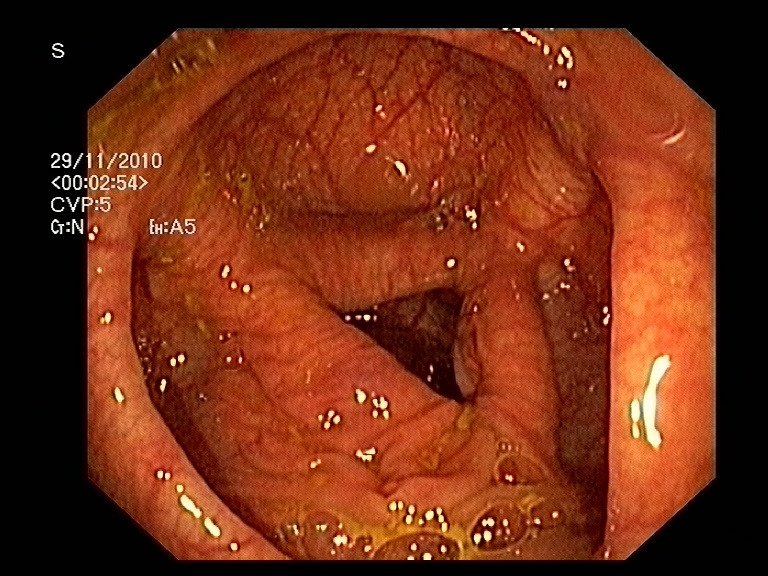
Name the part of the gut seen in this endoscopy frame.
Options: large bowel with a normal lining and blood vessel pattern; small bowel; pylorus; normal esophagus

large bowel with a normal lining and blood vessel pattern